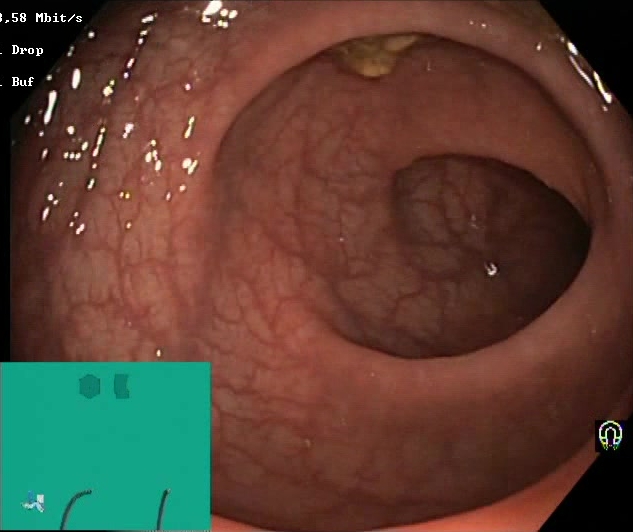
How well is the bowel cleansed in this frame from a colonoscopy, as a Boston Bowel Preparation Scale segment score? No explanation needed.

Boston Bowel Preparation Scale score 2–3 (adequate preparation)